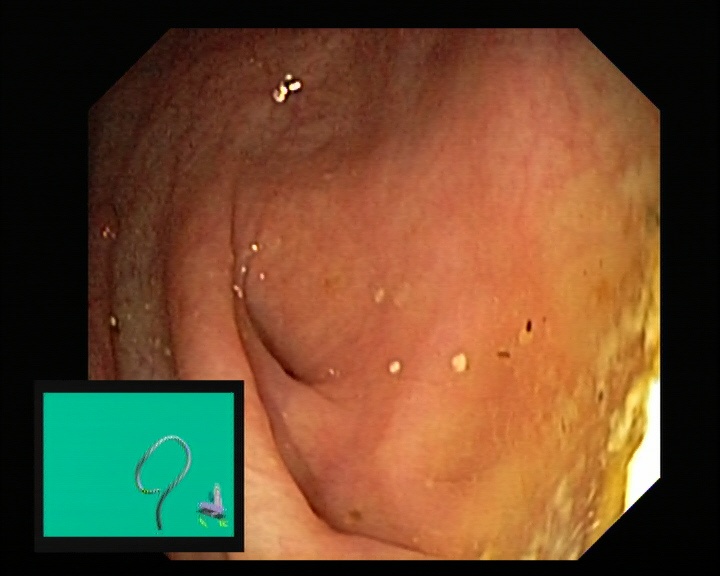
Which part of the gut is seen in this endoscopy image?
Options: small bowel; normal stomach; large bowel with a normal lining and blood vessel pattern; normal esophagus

large bowel with a normal lining and blood vessel pattern